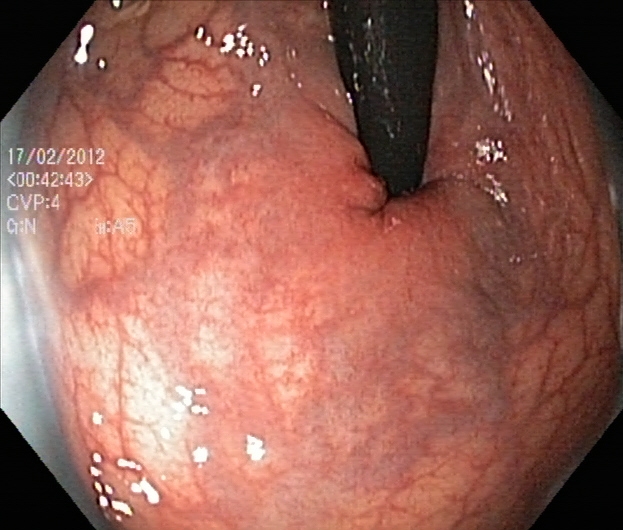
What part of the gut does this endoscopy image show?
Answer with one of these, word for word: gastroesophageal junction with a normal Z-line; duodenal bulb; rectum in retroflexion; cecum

rectum in retroflexion